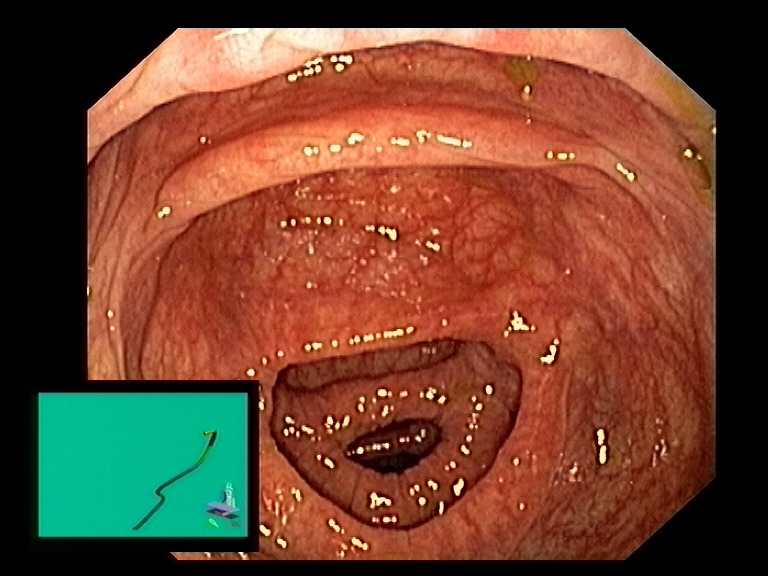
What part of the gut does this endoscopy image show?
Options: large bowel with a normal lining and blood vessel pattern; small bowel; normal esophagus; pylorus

large bowel with a normal lining and blood vessel pattern